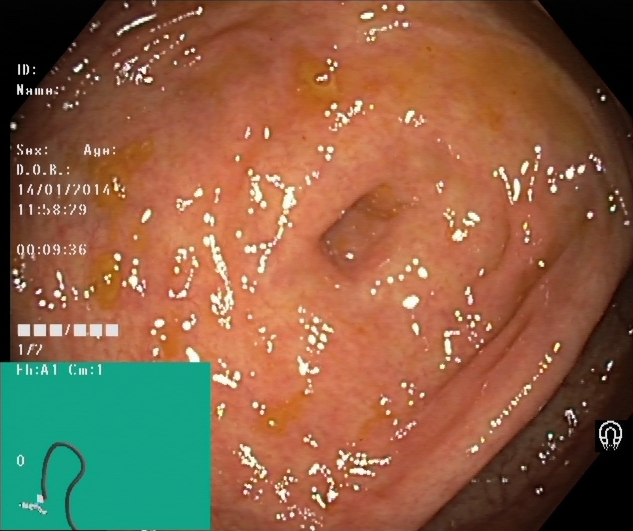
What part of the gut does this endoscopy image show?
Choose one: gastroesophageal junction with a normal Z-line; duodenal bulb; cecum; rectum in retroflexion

cecum